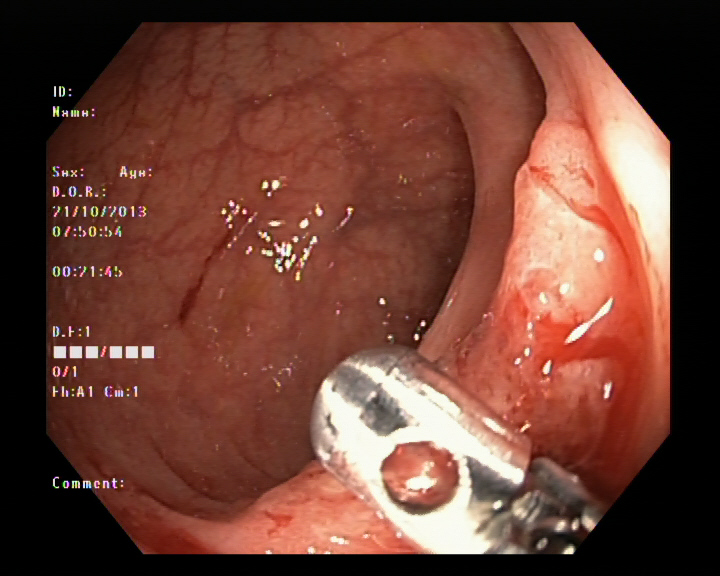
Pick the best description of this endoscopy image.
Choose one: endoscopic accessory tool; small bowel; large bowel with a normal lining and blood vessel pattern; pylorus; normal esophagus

endoscopic accessory tool